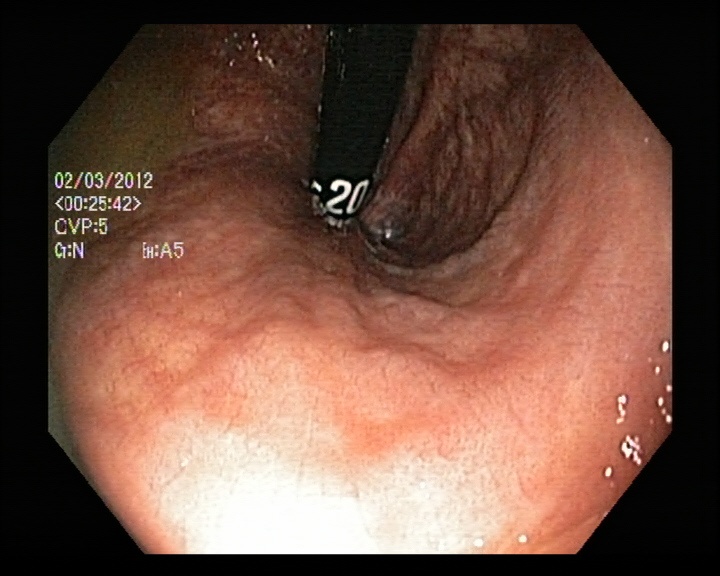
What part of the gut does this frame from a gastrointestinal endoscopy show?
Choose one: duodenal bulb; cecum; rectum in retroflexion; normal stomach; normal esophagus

normal stomach